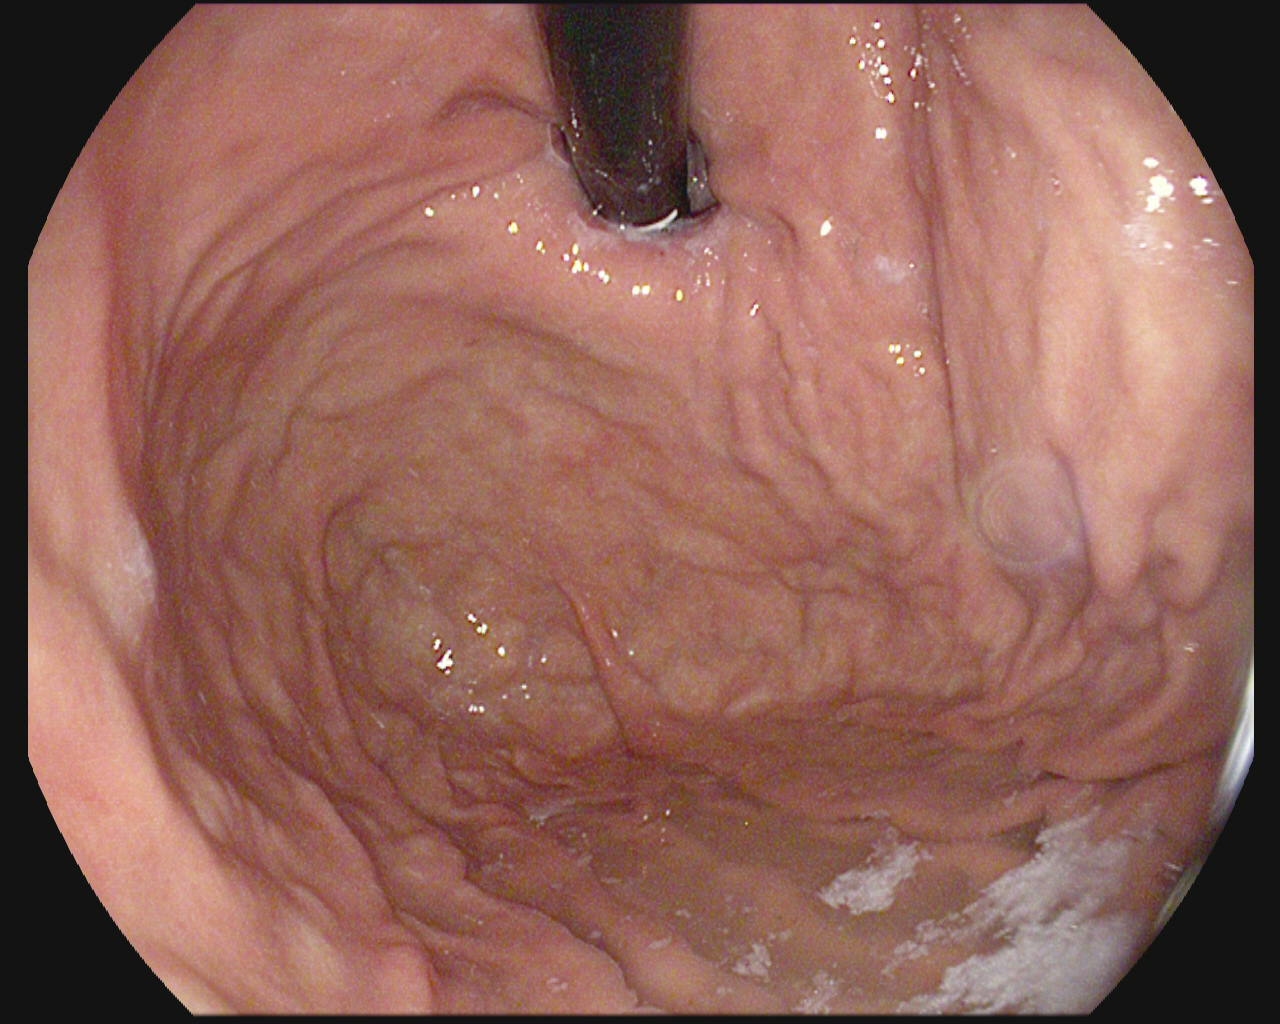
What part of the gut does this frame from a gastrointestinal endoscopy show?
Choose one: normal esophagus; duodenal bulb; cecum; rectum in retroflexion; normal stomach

normal stomach